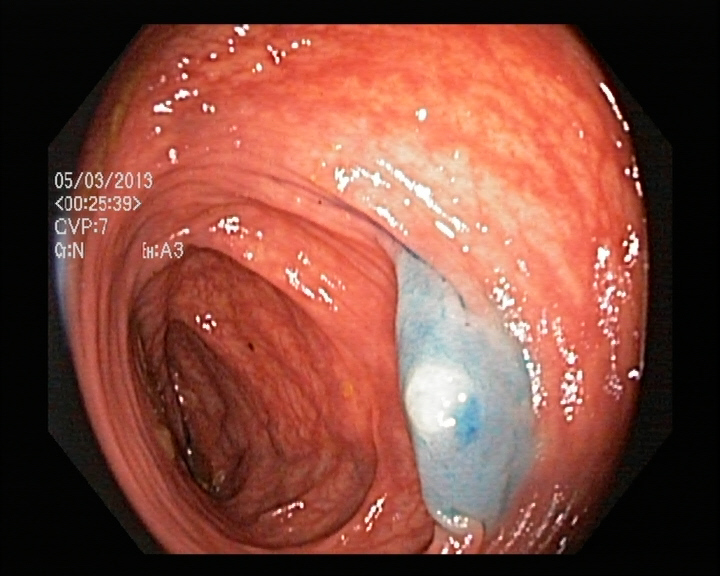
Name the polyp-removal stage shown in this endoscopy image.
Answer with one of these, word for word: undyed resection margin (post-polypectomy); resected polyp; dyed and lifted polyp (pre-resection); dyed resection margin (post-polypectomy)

dyed and lifted polyp (pre-resection)